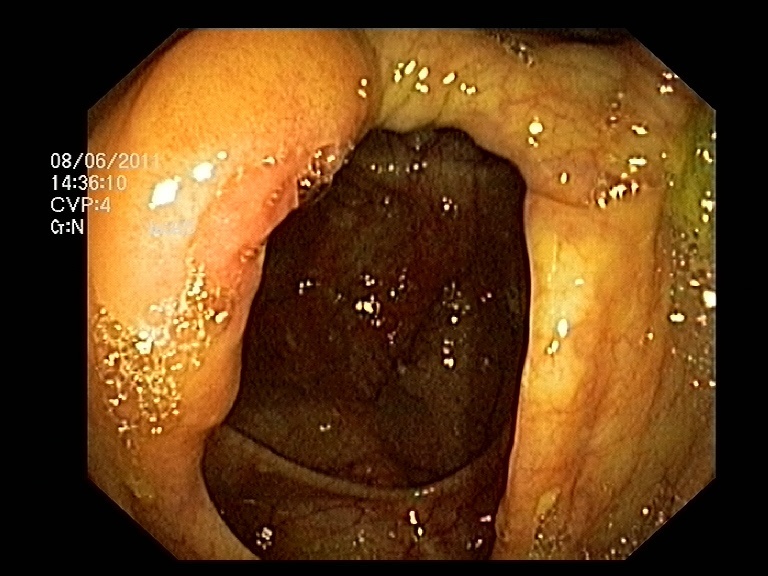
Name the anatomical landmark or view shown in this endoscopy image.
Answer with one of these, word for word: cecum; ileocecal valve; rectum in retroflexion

ileocecal valve